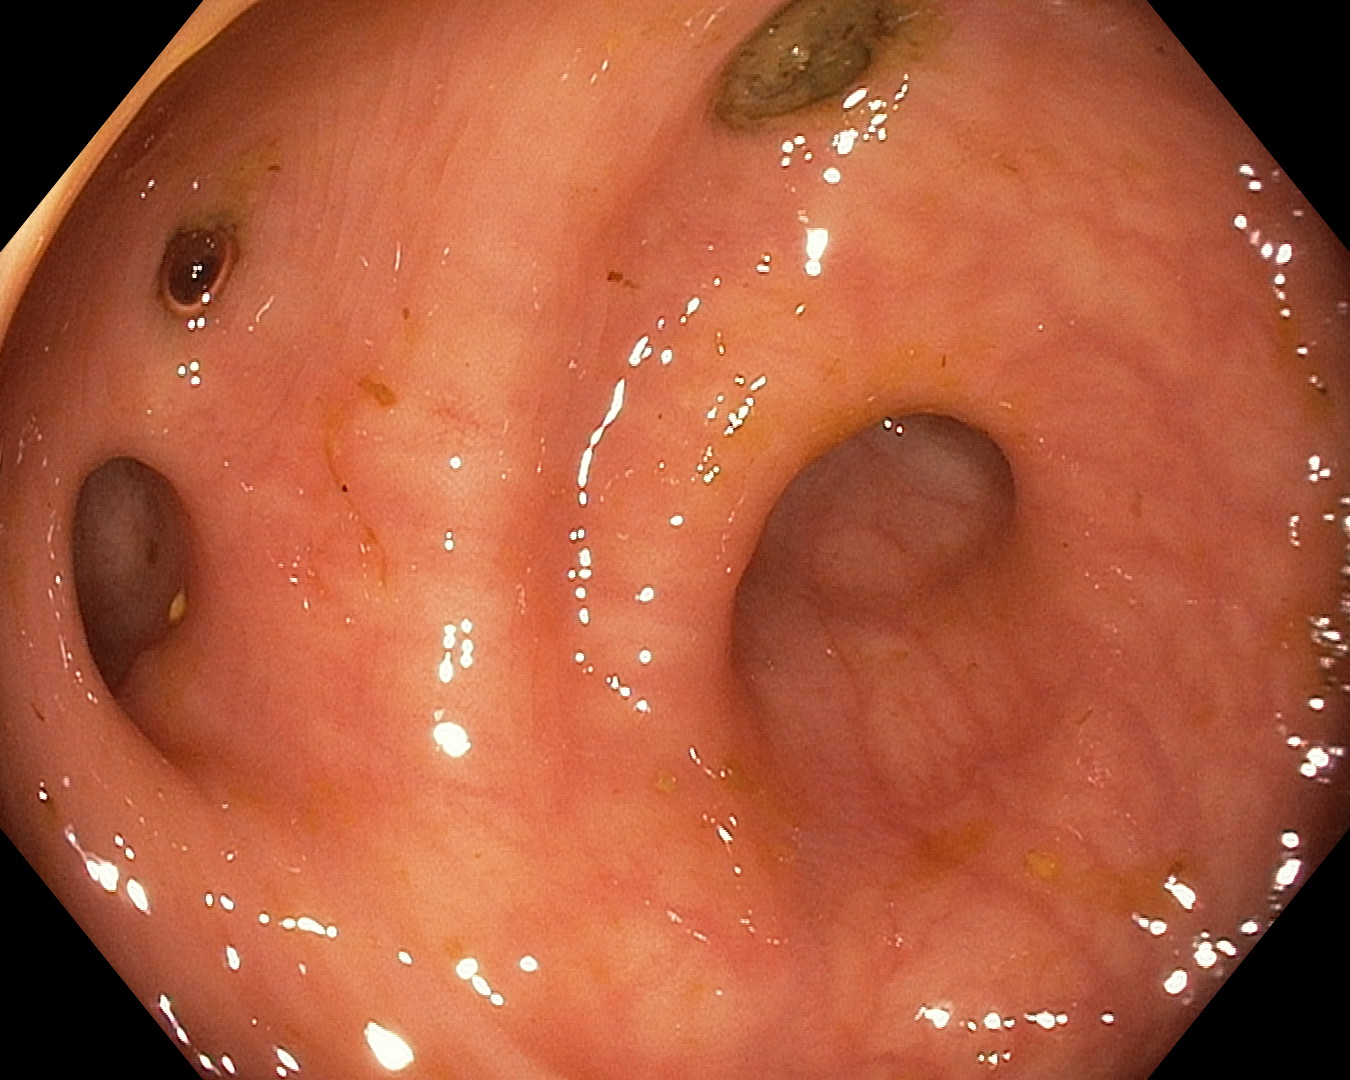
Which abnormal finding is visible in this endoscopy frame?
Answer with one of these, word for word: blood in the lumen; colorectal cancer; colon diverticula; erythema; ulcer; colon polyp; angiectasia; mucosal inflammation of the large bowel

colon diverticula